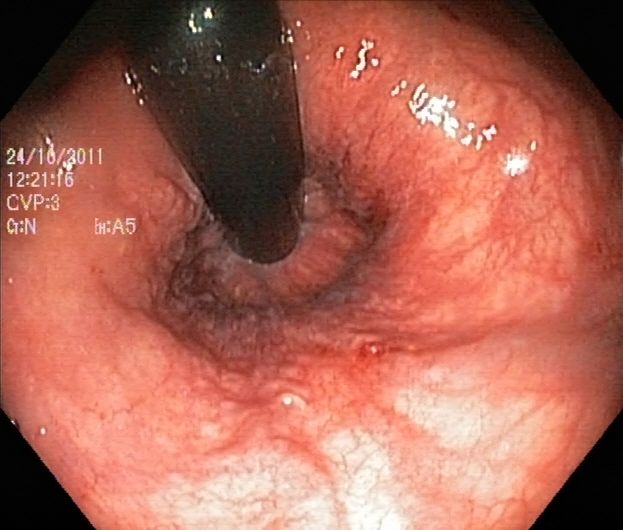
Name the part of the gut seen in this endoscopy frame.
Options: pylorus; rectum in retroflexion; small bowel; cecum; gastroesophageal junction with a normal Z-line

rectum in retroflexion